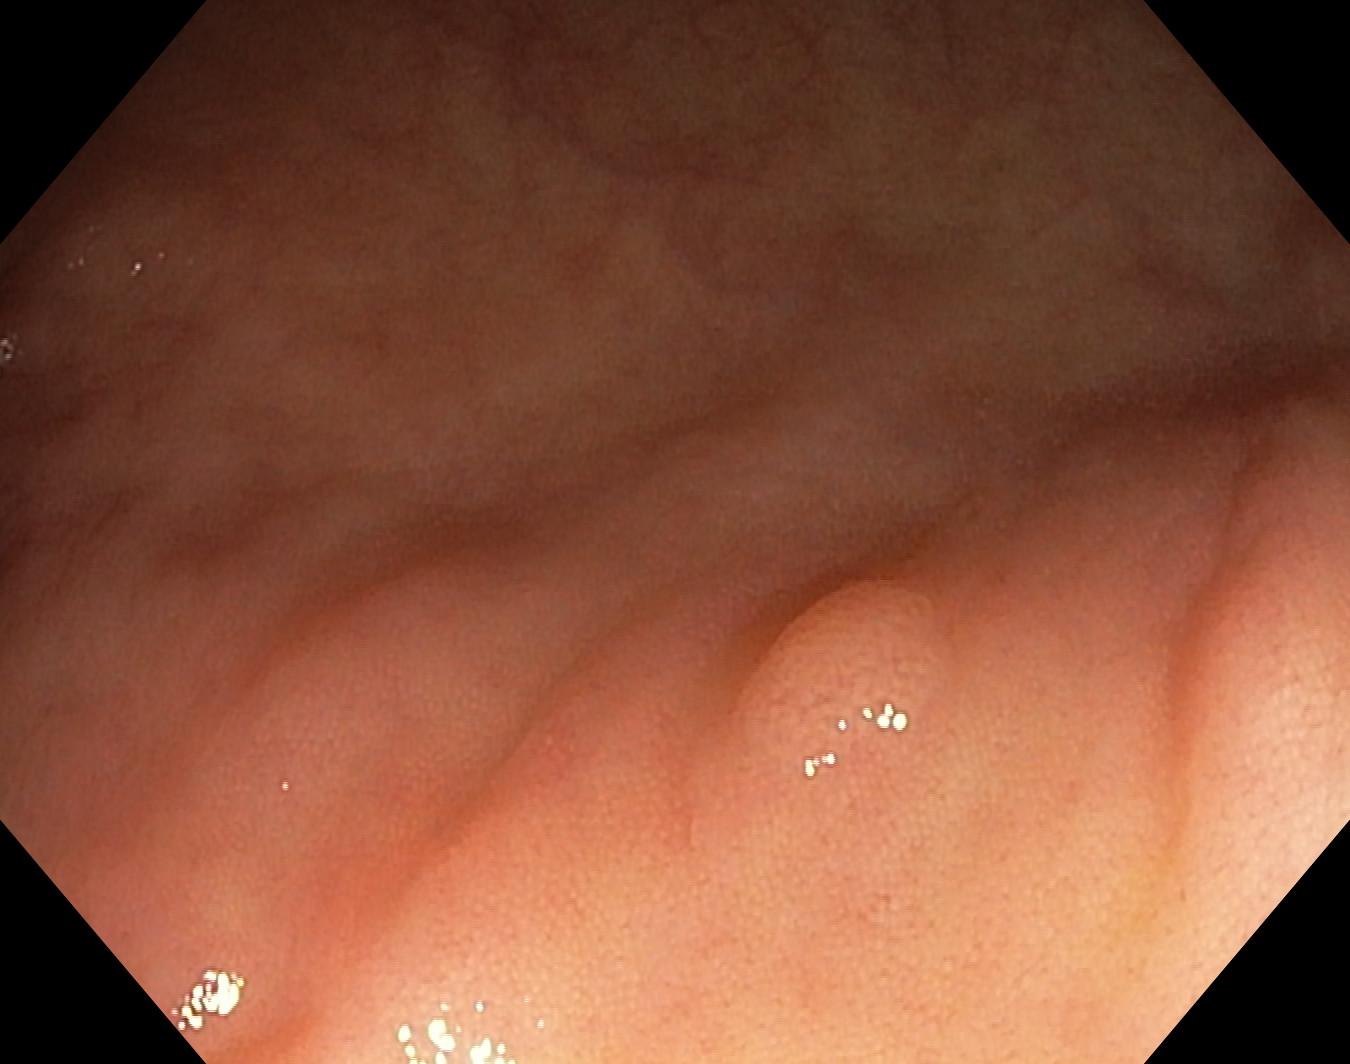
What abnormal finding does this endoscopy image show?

colon polyp